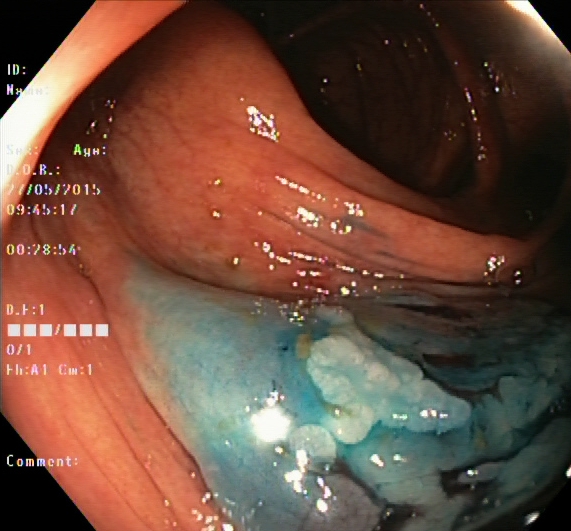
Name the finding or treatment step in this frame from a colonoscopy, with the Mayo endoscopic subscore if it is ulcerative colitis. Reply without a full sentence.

dyed and lifted polyp (pre-resection)